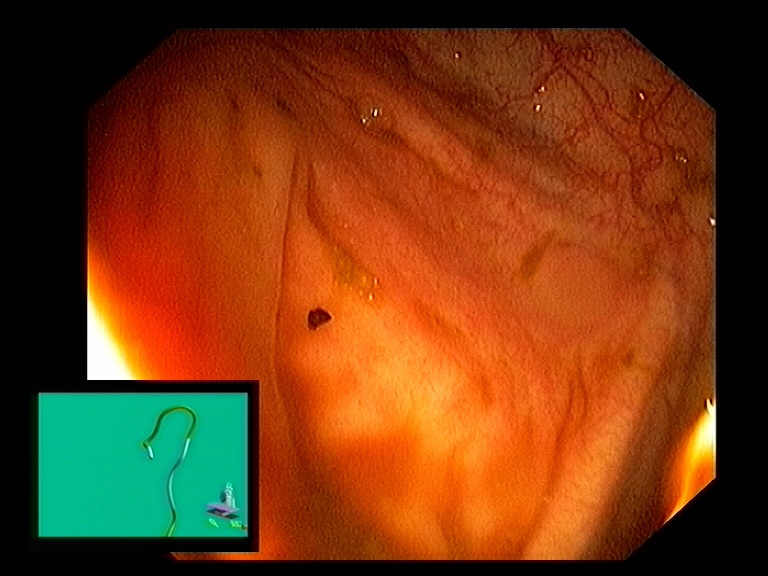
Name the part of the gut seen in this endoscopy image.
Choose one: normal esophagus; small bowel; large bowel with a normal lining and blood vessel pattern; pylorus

large bowel with a normal lining and blood vessel pattern